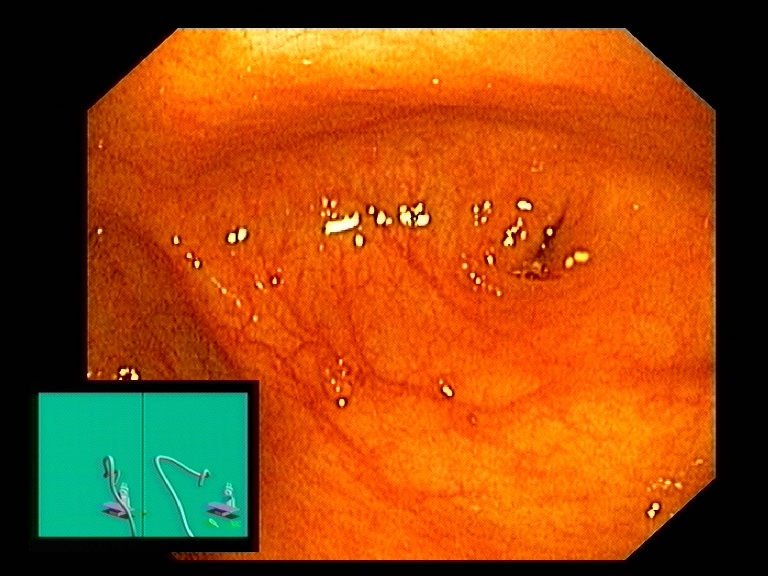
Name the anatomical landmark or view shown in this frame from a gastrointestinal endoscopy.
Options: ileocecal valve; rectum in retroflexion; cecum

cecum